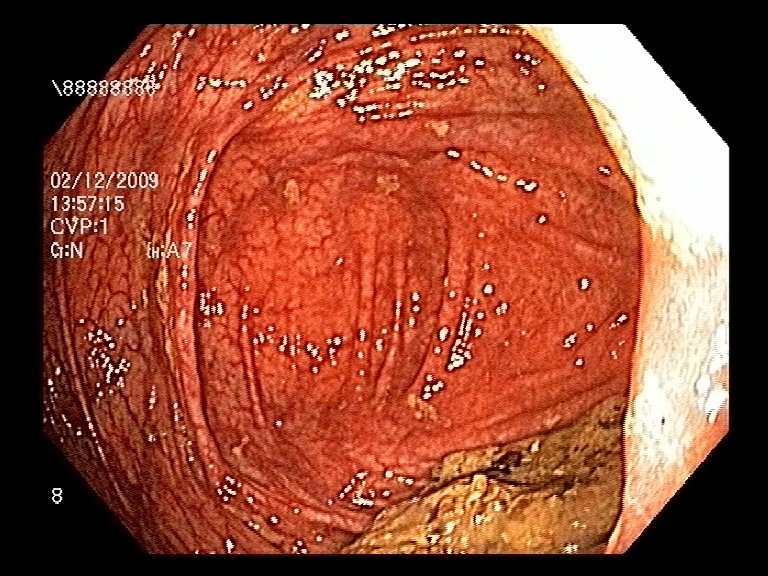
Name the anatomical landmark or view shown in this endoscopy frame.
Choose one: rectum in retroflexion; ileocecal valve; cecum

cecum